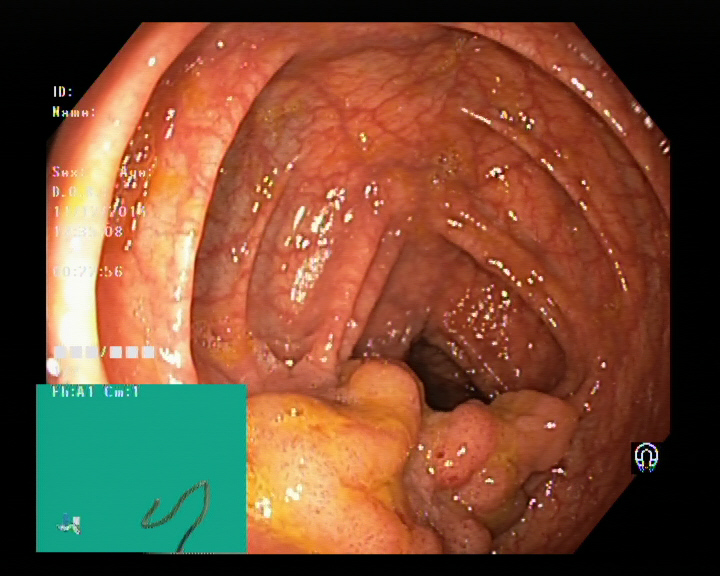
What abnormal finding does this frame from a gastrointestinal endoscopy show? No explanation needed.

colon polyp